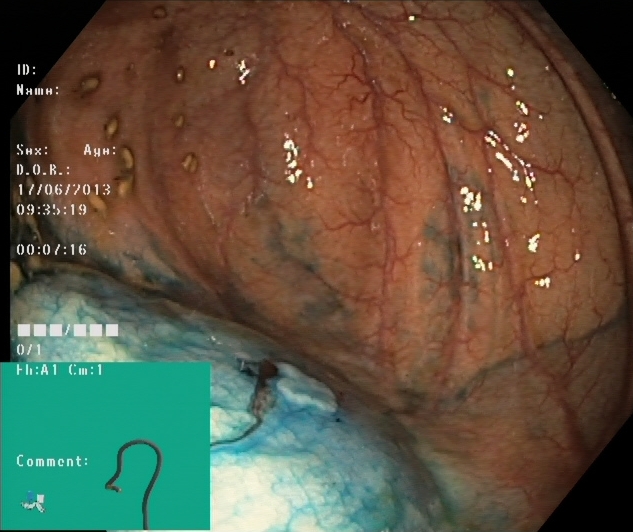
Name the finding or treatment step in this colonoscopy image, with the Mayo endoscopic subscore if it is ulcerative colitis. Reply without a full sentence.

dyed and lifted polyp (pre-resection)